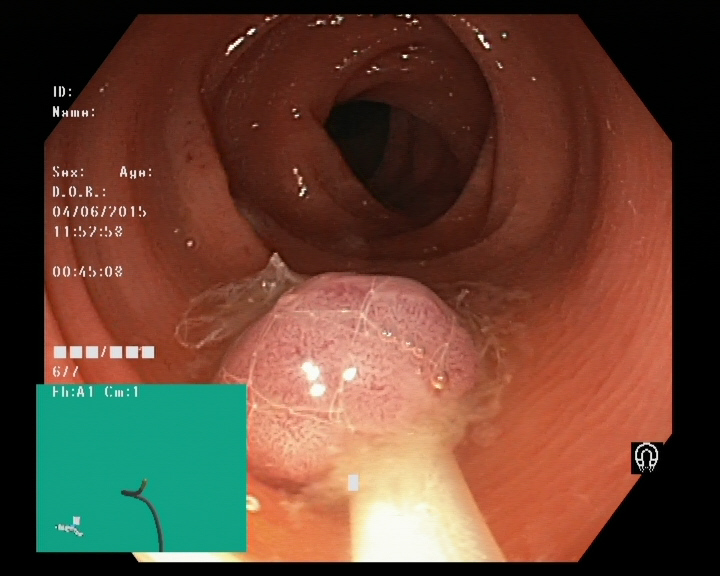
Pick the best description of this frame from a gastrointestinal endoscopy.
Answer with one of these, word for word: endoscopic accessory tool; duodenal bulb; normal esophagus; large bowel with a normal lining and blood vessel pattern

endoscopic accessory tool